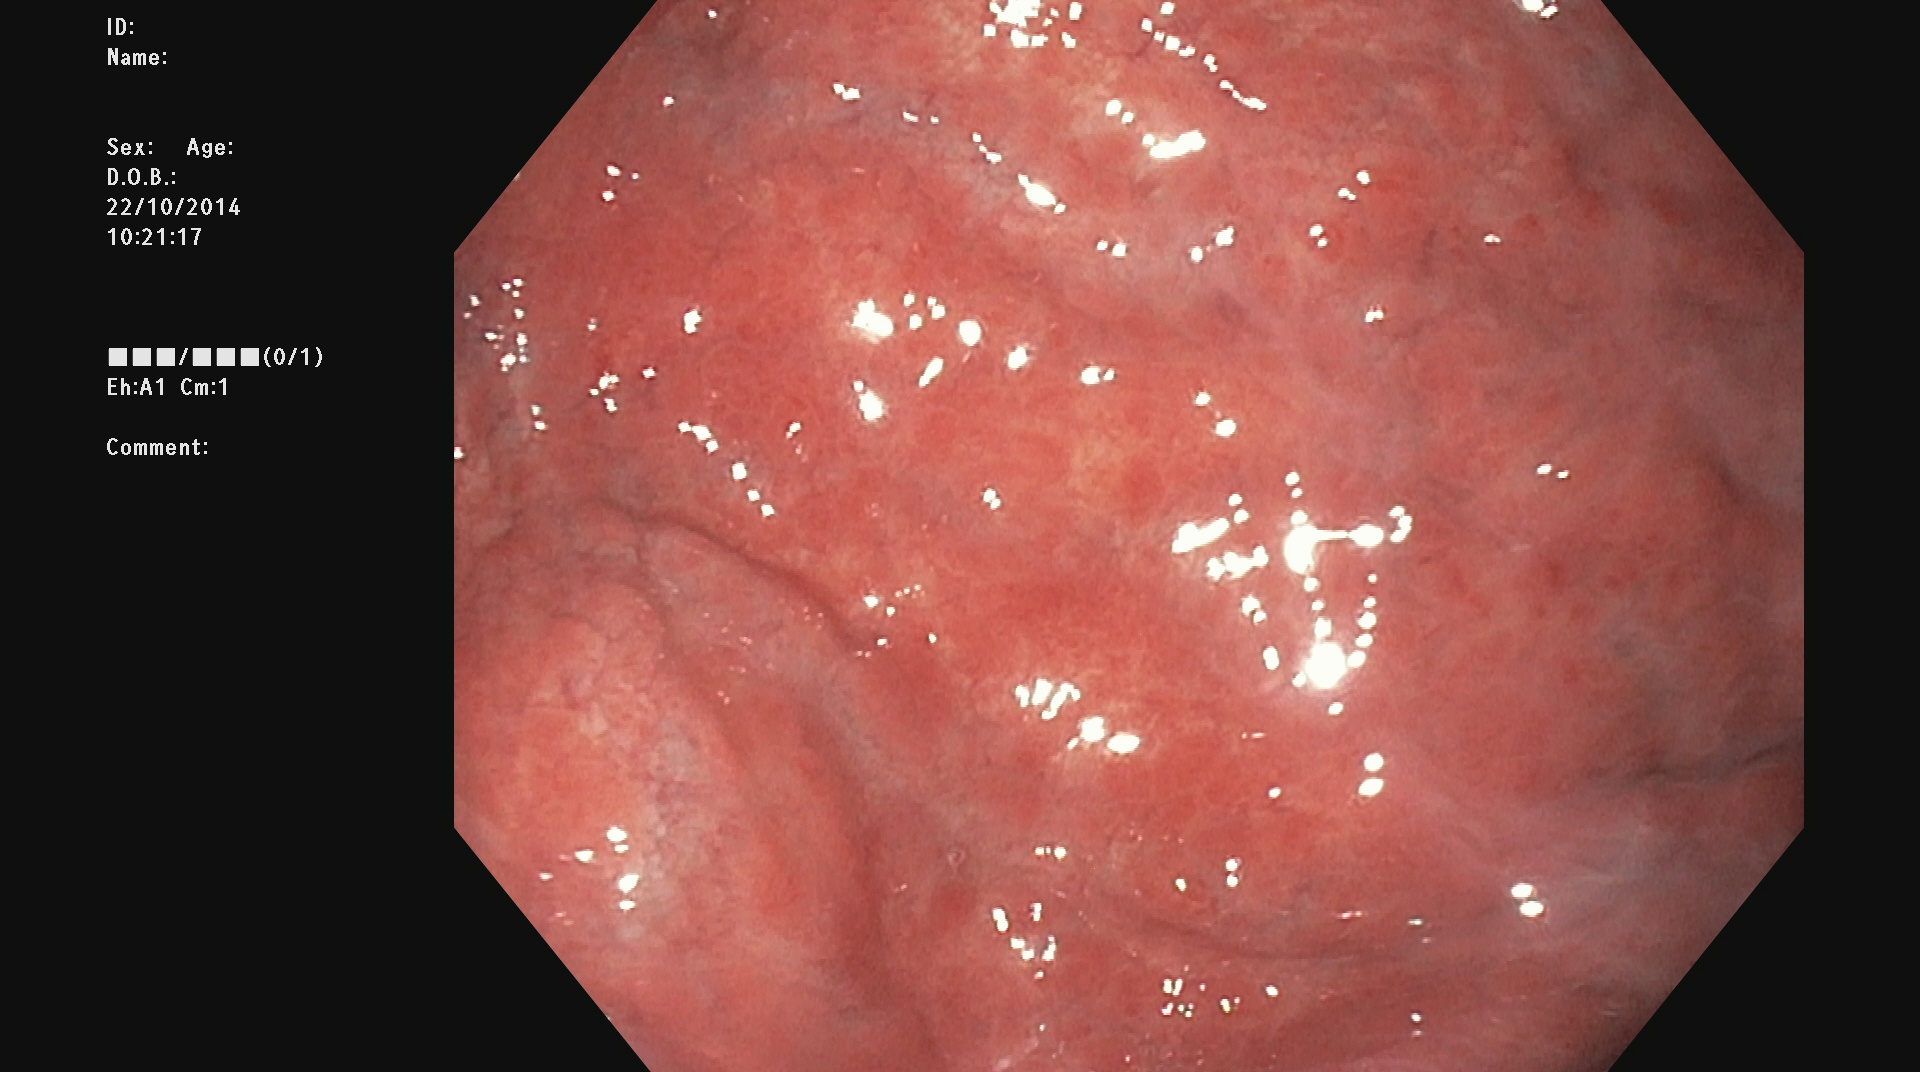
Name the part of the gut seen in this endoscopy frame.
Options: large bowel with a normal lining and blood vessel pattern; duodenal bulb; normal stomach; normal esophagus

normal stomach